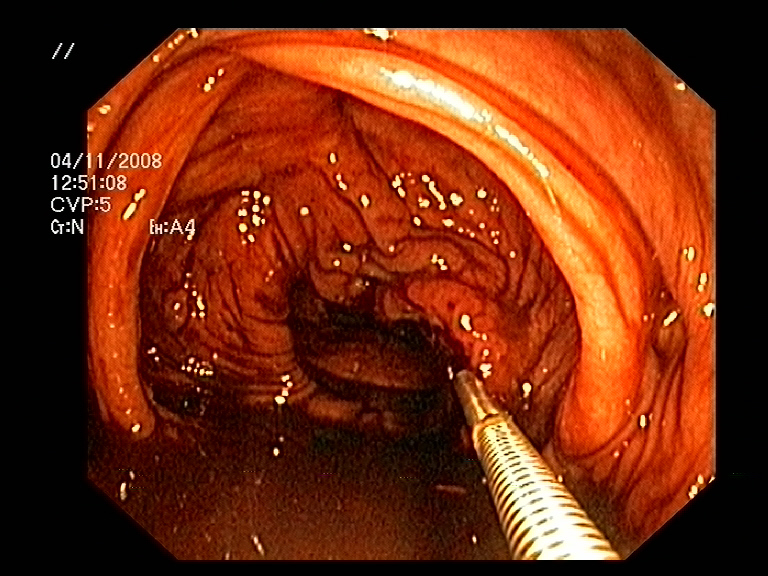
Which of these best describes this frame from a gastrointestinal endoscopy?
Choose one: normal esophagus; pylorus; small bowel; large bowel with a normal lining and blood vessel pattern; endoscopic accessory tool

endoscopic accessory tool